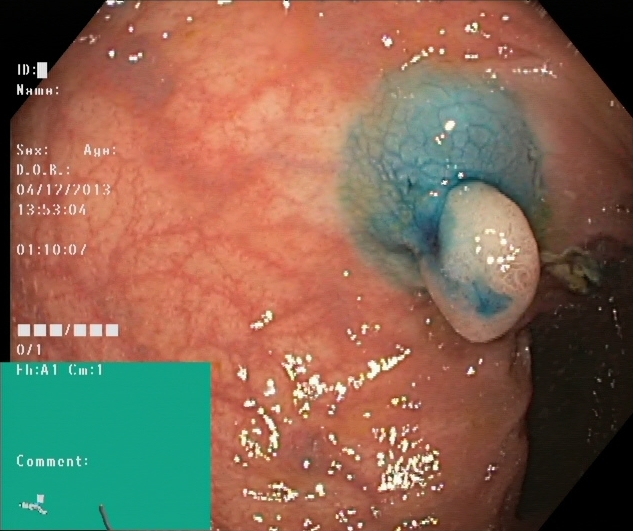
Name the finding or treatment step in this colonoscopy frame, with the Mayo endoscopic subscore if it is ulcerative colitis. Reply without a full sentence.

dyed and lifted polyp (pre-resection)